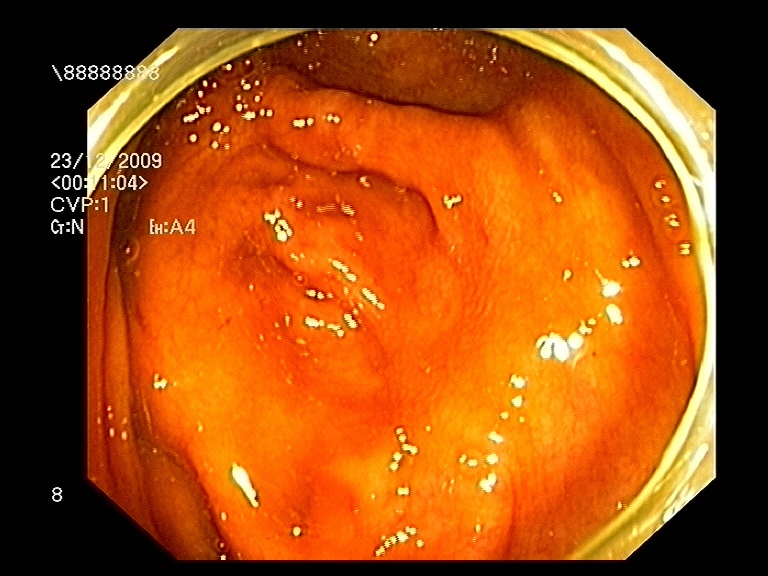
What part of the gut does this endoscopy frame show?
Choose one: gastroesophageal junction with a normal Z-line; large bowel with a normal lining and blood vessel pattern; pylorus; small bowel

large bowel with a normal lining and blood vessel pattern